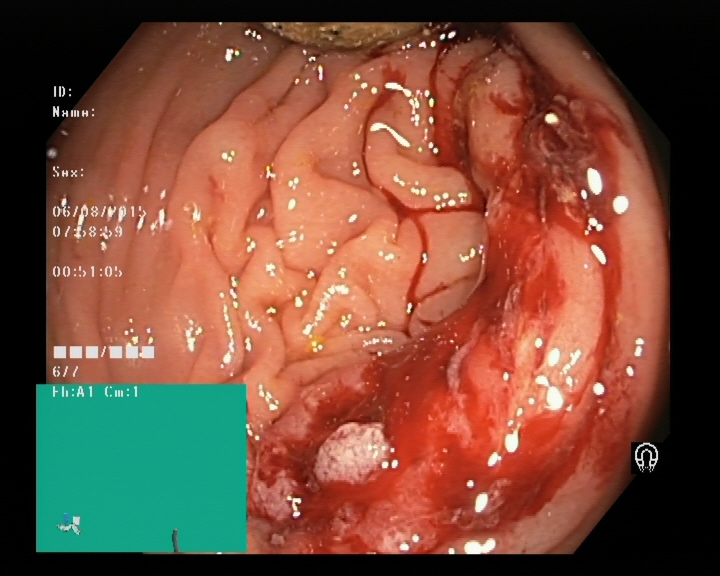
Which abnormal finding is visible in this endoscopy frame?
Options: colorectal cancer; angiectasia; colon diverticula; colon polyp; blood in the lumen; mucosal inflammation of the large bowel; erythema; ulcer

blood in the lumen